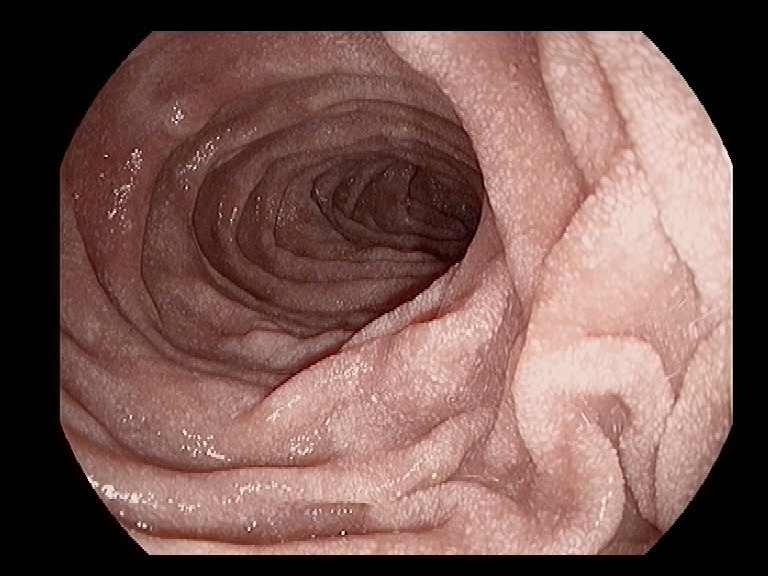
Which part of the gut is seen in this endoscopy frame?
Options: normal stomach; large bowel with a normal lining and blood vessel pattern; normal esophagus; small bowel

small bowel